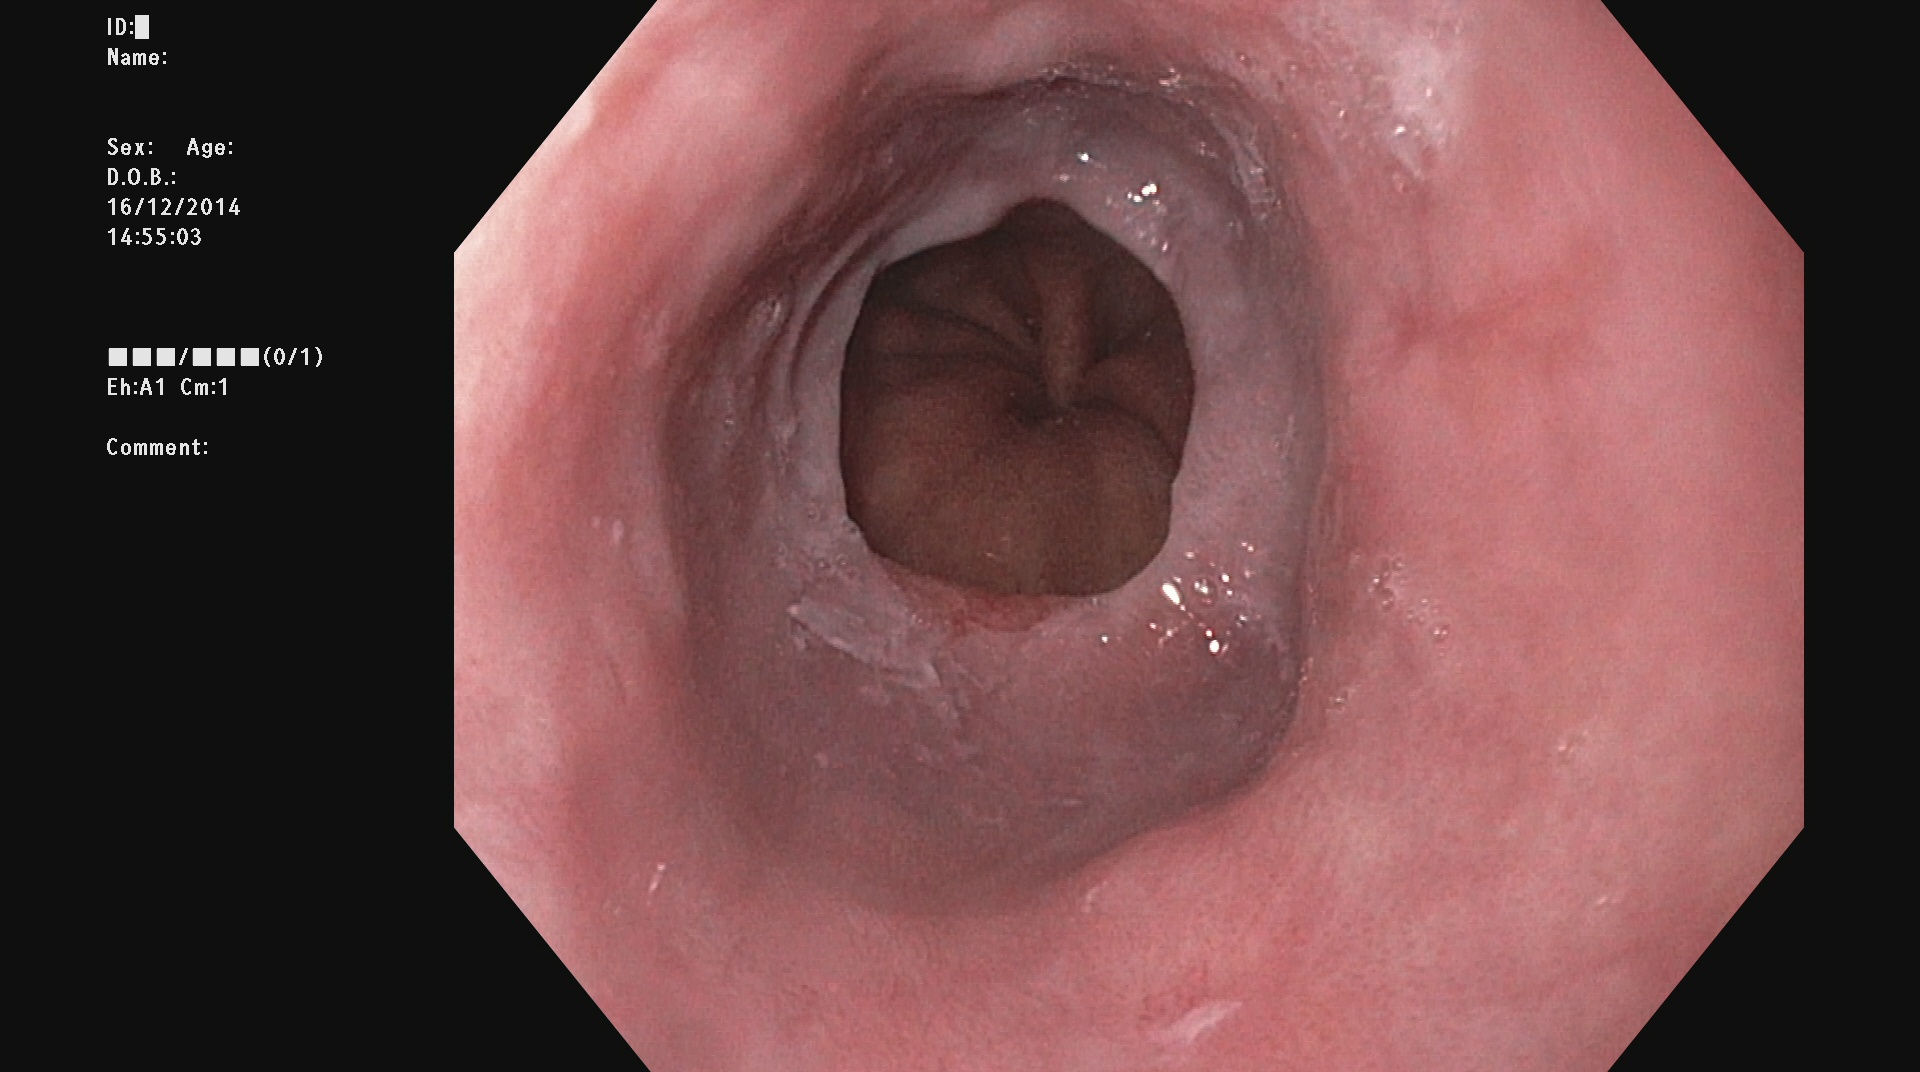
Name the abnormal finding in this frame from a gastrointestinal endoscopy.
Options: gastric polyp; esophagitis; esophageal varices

esophagitis